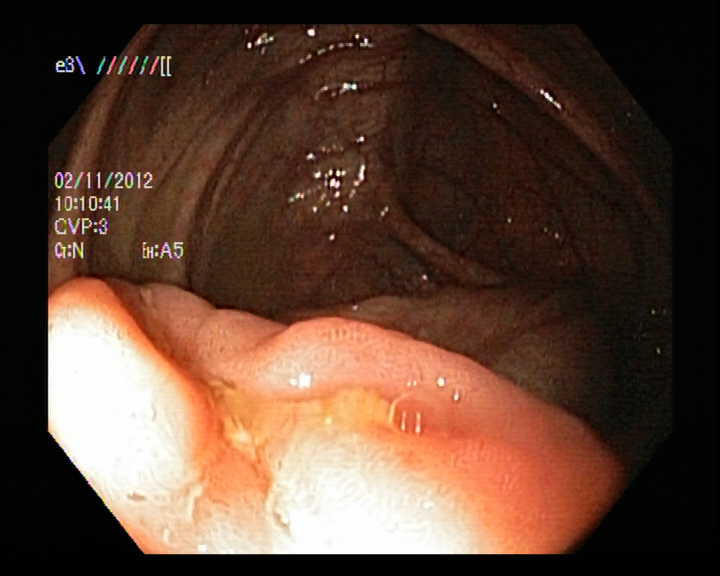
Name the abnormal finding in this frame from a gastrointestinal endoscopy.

colon polyp